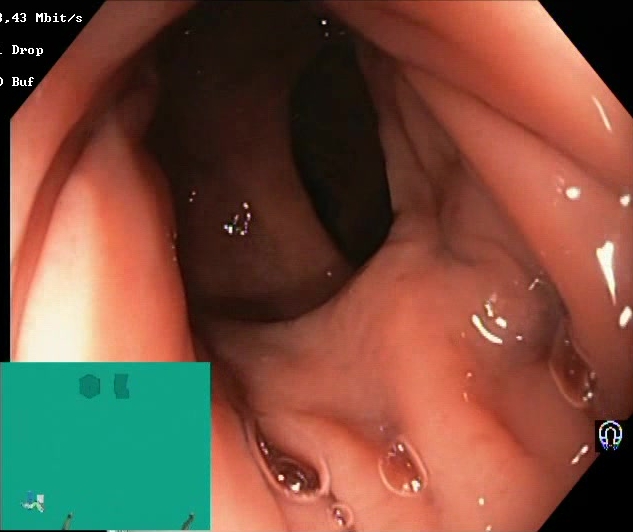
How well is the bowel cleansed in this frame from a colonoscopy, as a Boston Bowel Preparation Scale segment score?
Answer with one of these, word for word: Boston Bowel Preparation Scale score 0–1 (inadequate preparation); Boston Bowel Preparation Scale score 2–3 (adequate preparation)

Boston Bowel Preparation Scale score 2–3 (adequate preparation)